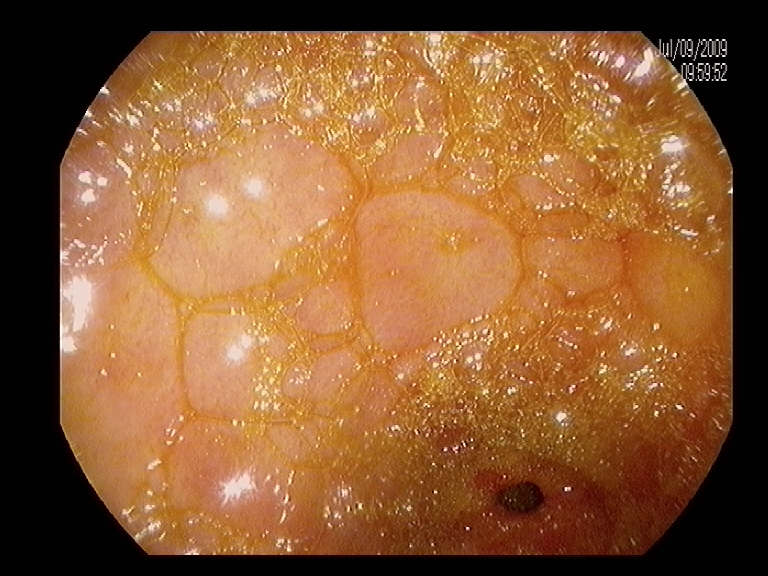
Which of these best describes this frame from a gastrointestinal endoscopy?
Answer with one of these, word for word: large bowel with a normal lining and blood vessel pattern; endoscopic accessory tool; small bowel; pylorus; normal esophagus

pylorus